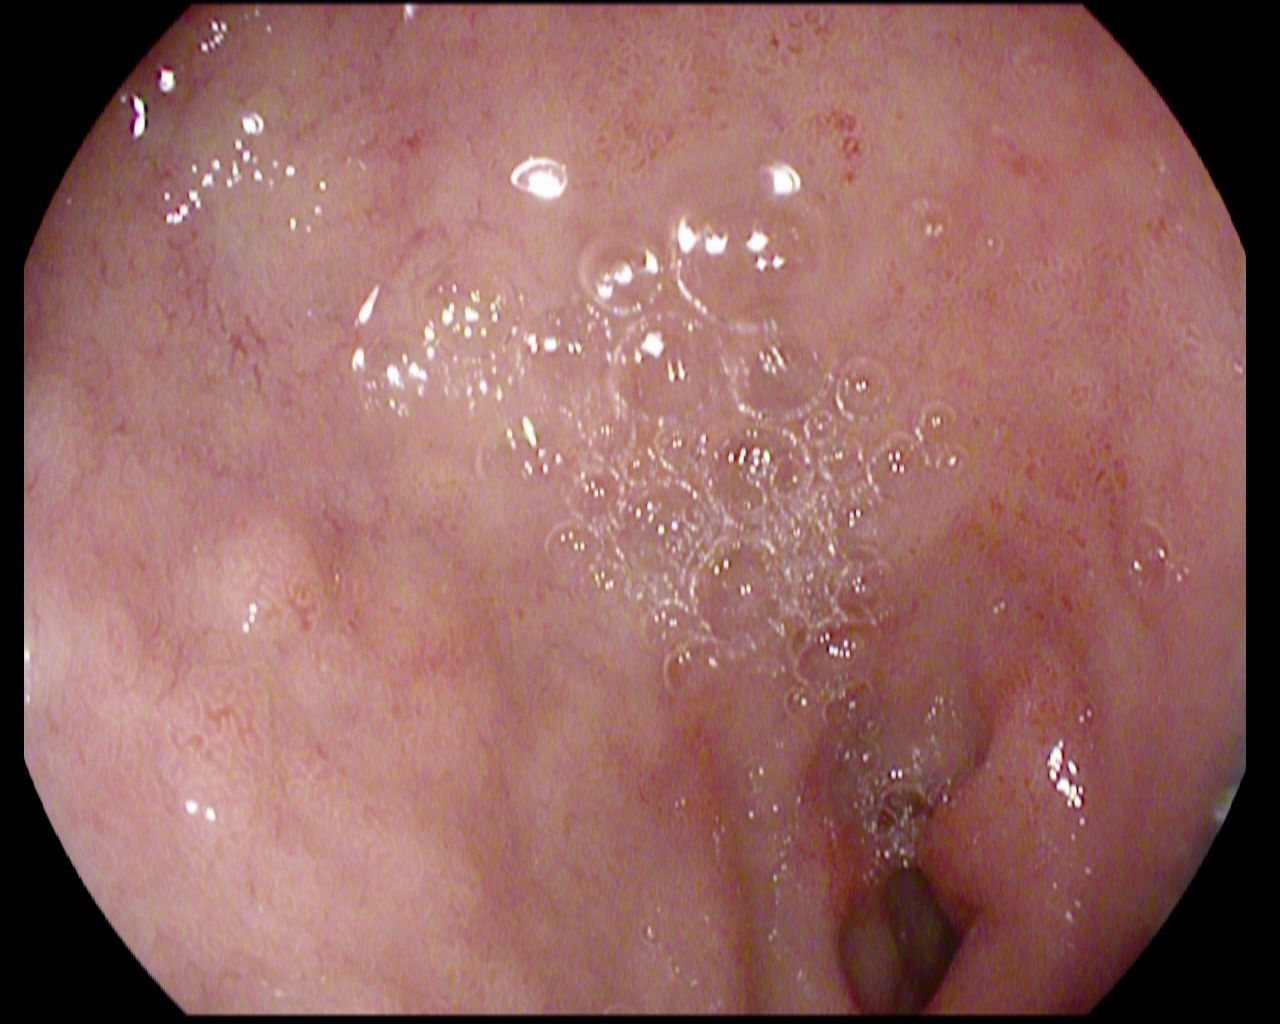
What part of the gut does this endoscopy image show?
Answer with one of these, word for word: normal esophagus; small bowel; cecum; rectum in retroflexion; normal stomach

normal stomach